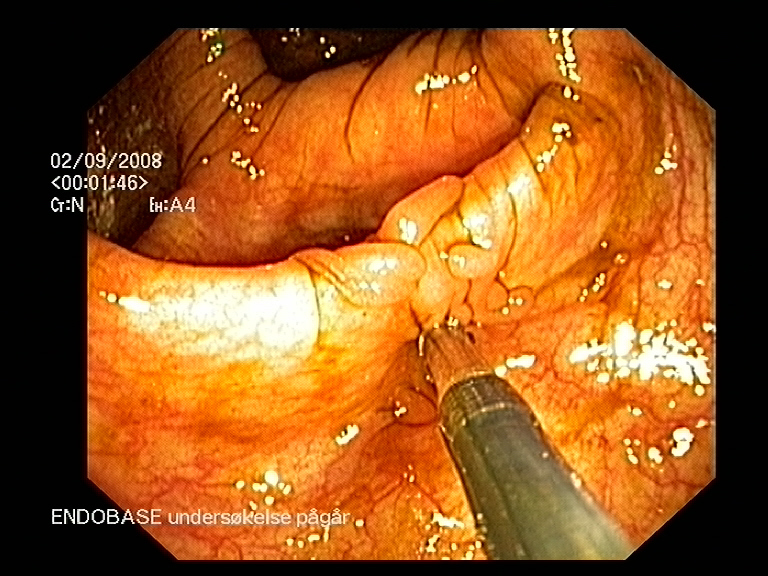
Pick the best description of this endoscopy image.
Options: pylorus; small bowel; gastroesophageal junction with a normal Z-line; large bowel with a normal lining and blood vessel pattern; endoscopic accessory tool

endoscopic accessory tool